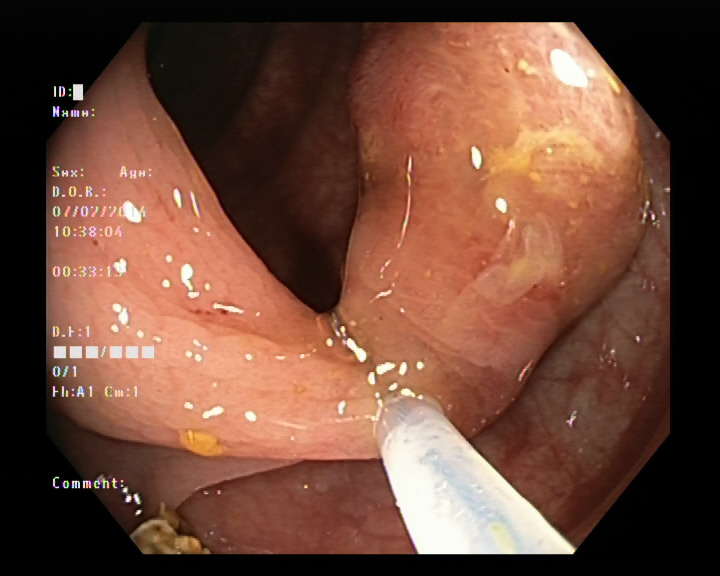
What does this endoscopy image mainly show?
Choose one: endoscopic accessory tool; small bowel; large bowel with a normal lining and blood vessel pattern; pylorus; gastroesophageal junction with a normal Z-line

endoscopic accessory tool